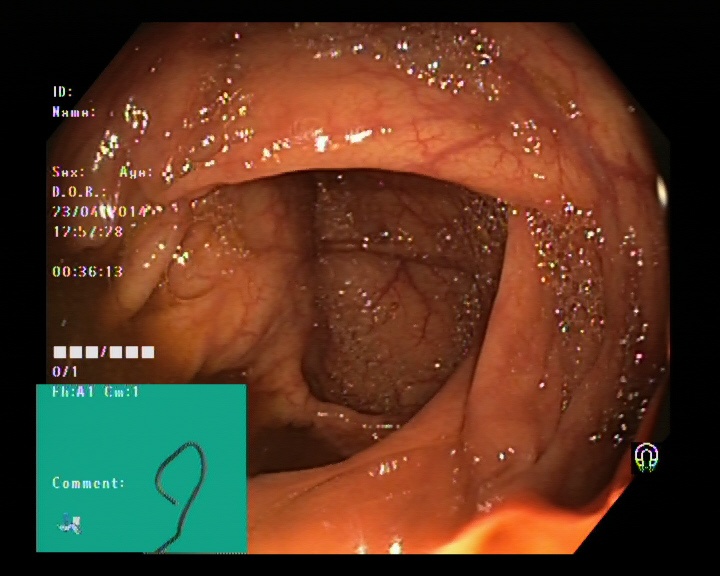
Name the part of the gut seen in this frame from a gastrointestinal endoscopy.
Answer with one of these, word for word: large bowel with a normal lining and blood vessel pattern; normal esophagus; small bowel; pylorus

large bowel with a normal lining and blood vessel pattern